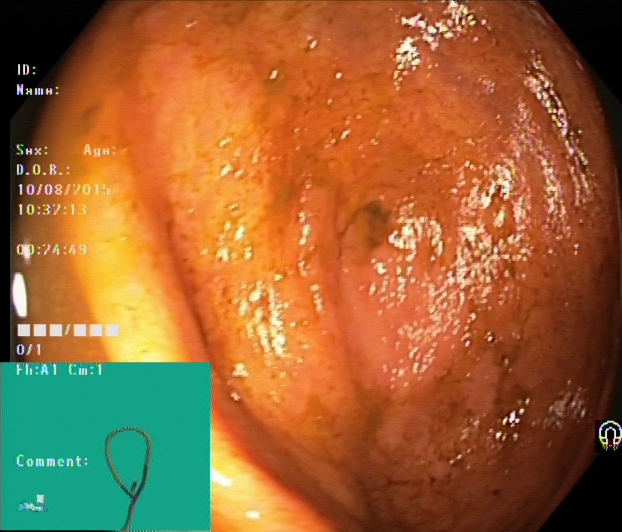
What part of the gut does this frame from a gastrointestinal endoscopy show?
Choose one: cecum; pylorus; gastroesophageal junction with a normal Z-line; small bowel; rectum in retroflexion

cecum